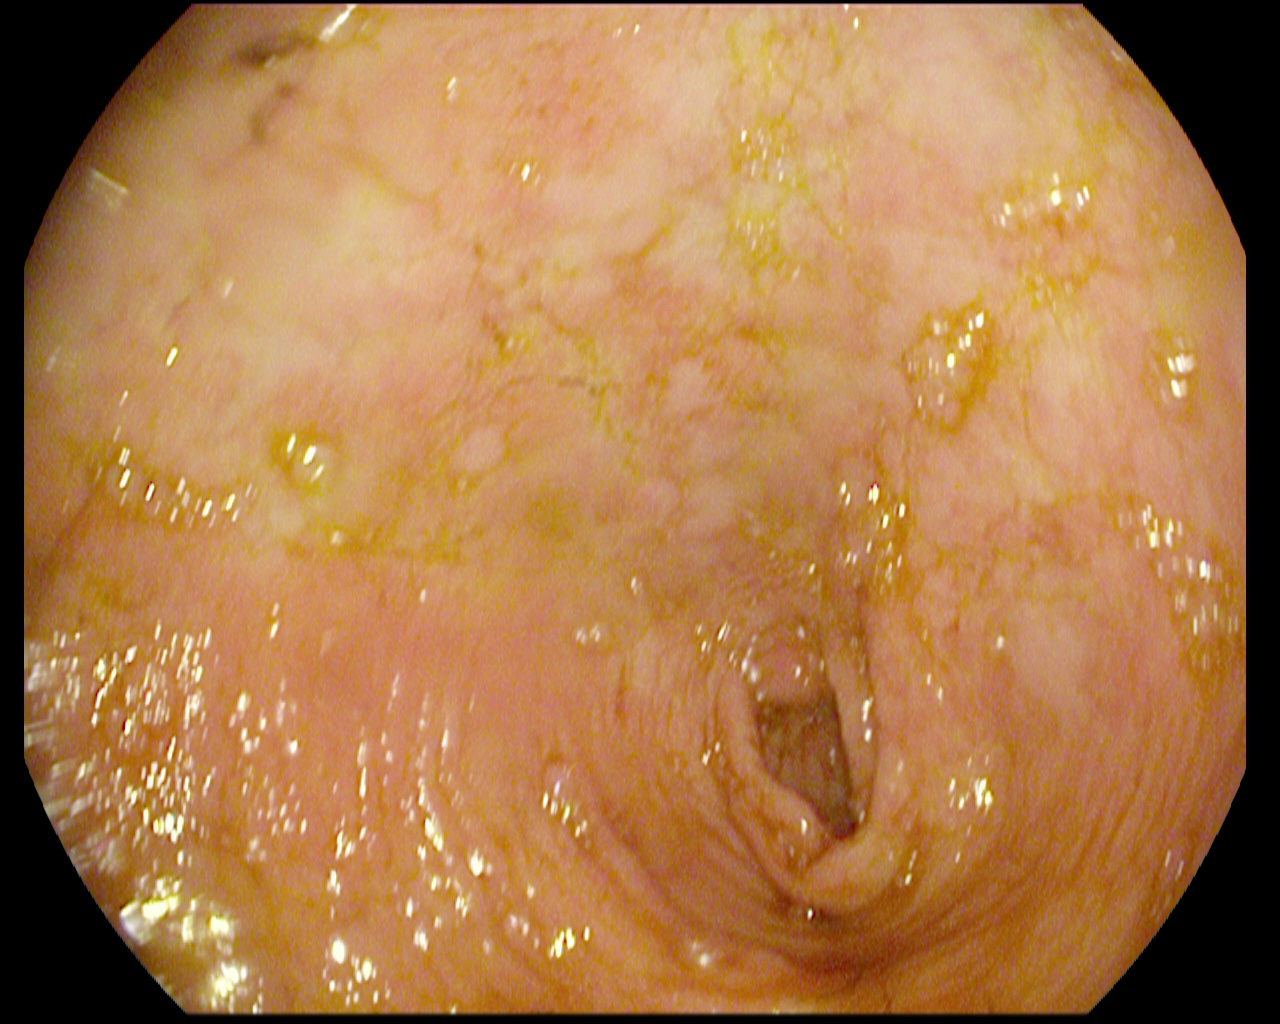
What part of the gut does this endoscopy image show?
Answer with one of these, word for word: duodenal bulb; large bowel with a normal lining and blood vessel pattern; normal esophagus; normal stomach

duodenal bulb